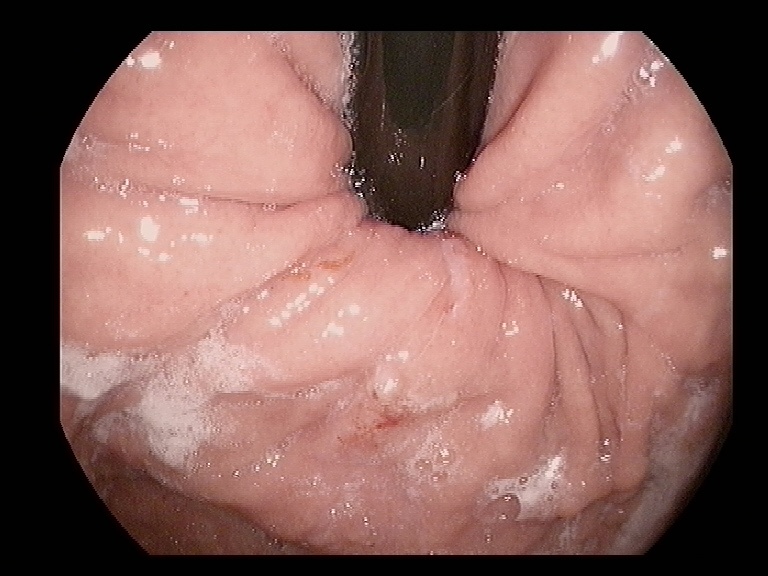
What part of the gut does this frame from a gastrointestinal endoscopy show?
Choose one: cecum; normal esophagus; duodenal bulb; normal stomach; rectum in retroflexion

normal stomach